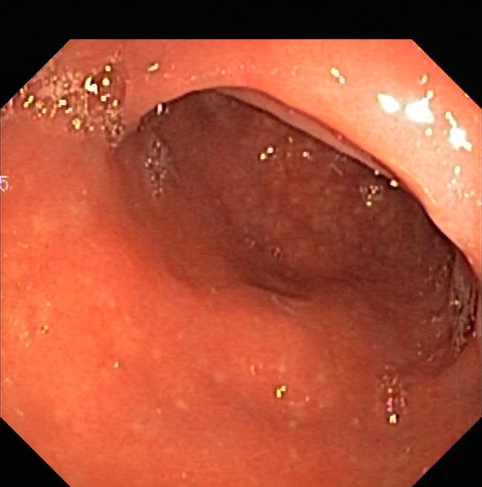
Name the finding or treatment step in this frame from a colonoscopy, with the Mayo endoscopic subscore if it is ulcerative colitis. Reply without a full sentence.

ulcerative colitis, Mayo endoscopic subscore 1